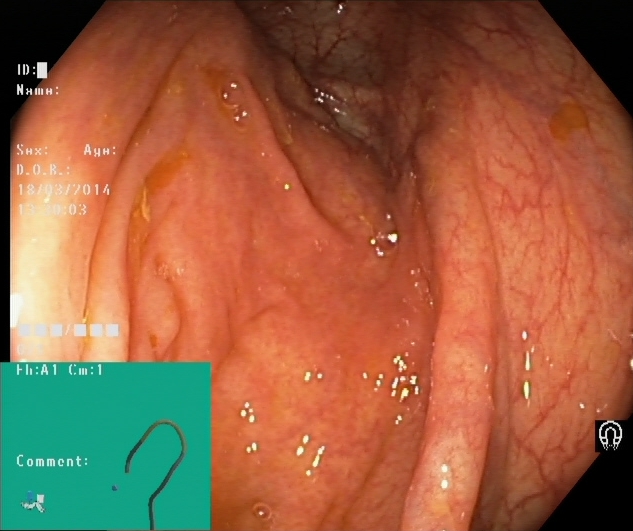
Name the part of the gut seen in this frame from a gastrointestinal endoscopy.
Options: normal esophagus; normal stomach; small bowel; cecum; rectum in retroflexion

cecum